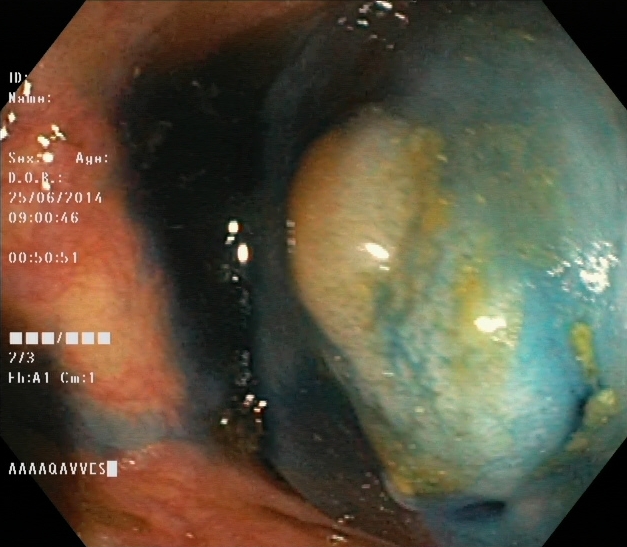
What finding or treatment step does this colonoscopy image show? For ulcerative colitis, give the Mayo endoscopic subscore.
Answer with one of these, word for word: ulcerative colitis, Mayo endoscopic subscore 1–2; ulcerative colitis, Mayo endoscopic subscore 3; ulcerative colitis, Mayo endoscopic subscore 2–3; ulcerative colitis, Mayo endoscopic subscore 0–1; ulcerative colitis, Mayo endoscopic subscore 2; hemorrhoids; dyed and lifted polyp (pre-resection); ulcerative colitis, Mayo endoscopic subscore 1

dyed and lifted polyp (pre-resection)